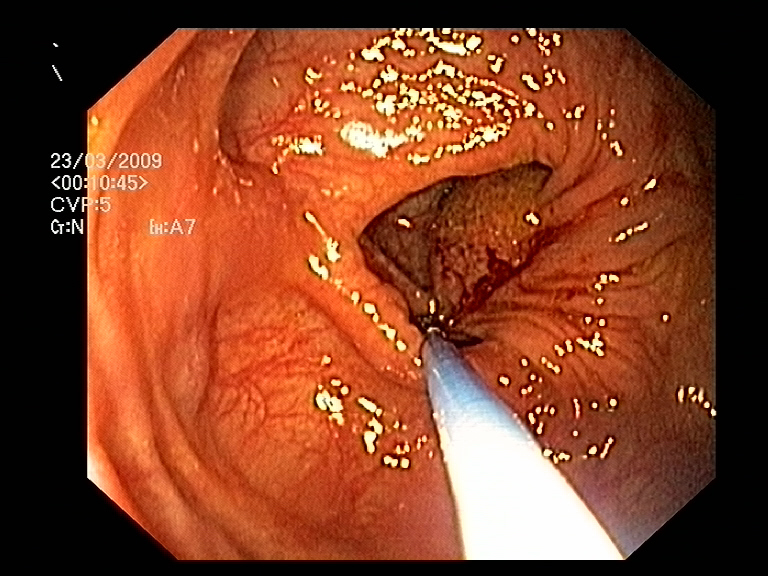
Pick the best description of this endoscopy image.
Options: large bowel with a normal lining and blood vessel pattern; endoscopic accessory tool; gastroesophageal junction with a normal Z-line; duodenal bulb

endoscopic accessory tool